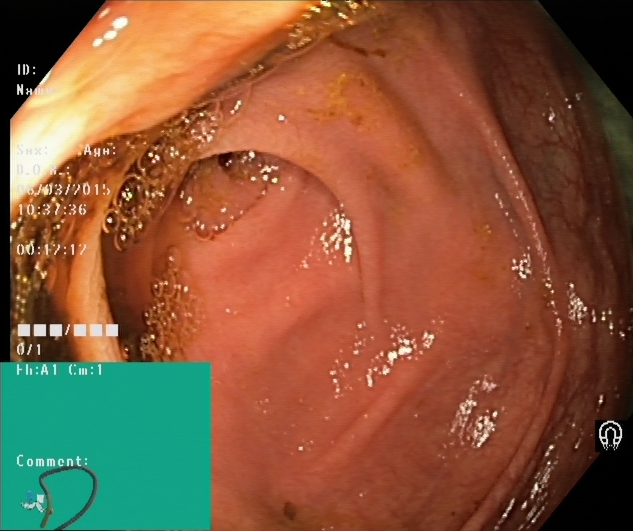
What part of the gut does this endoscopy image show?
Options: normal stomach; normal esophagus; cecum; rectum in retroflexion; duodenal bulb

cecum